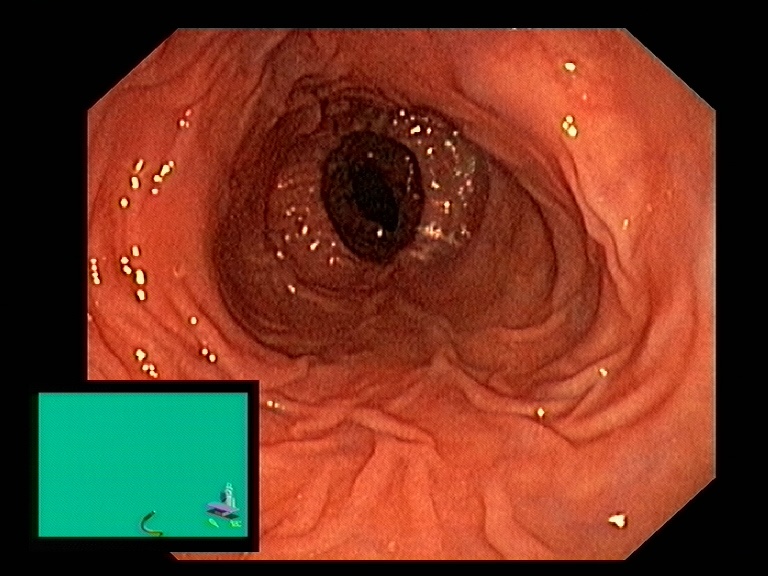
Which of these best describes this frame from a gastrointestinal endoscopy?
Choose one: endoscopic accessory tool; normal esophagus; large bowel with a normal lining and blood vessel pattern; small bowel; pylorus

large bowel with a normal lining and blood vessel pattern